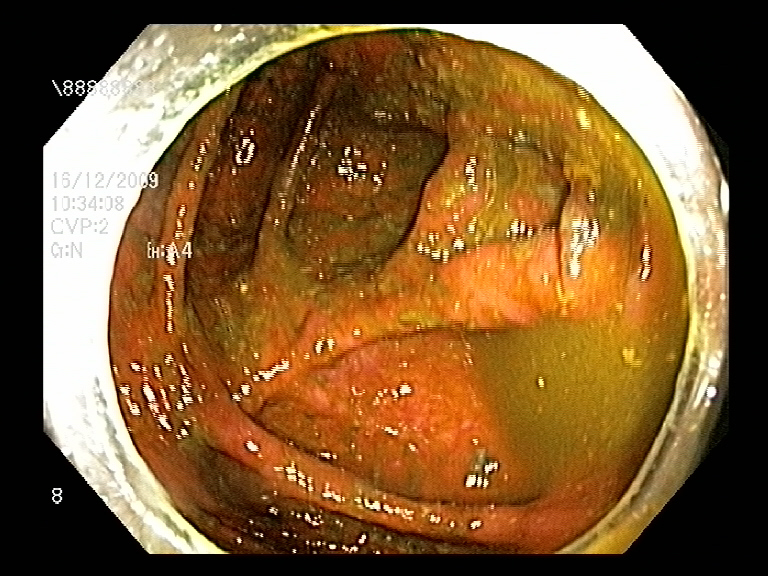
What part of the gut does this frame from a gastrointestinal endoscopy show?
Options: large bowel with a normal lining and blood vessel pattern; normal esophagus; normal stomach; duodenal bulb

large bowel with a normal lining and blood vessel pattern